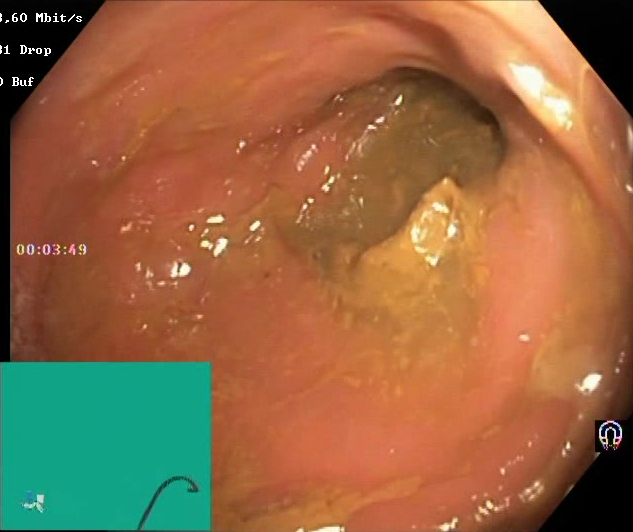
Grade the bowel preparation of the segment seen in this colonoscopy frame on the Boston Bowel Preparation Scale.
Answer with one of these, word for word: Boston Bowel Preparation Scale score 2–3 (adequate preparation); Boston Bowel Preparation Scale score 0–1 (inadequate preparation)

Boston Bowel Preparation Scale score 0–1 (inadequate preparation)